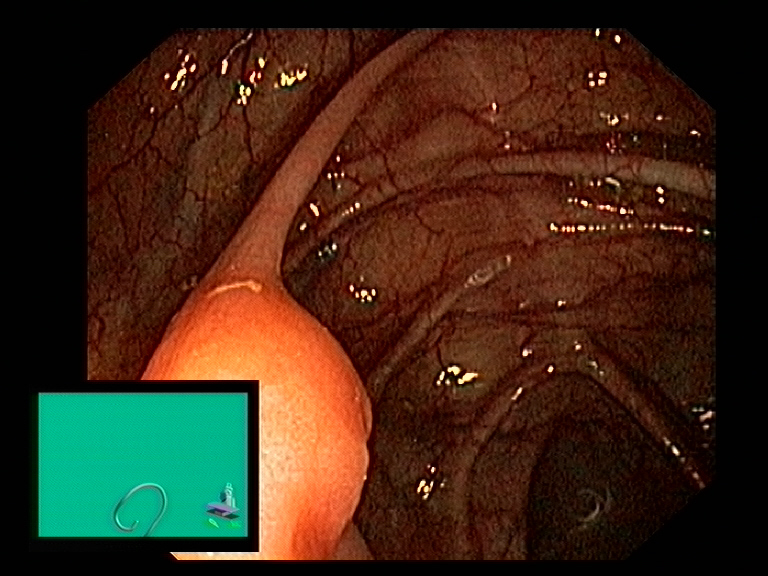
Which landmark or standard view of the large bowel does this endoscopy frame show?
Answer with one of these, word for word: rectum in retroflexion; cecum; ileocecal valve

ileocecal valve